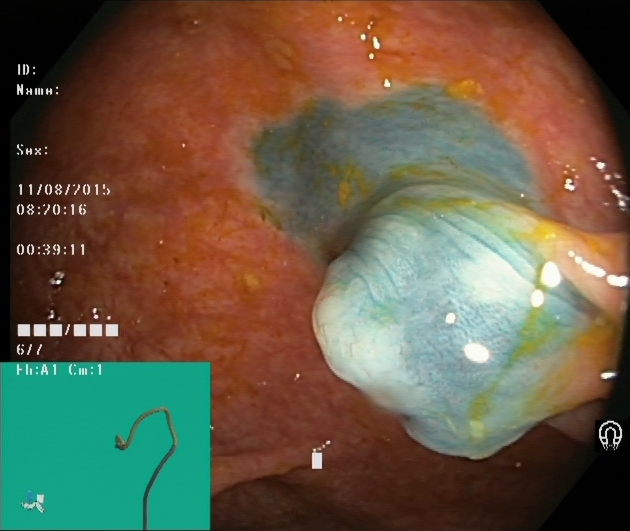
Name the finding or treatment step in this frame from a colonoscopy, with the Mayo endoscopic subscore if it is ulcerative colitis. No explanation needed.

dyed and lifted polyp (pre-resection)